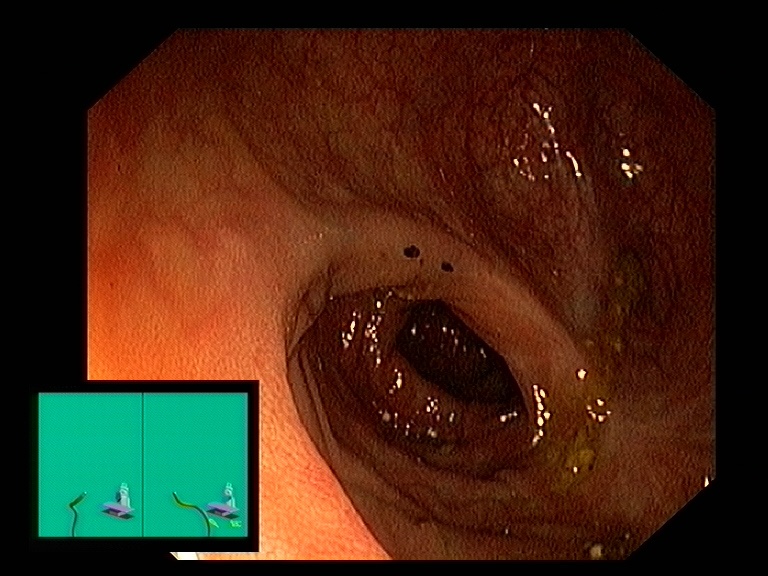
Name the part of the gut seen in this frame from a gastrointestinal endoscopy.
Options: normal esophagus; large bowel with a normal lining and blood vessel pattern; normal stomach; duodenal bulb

large bowel with a normal lining and blood vessel pattern